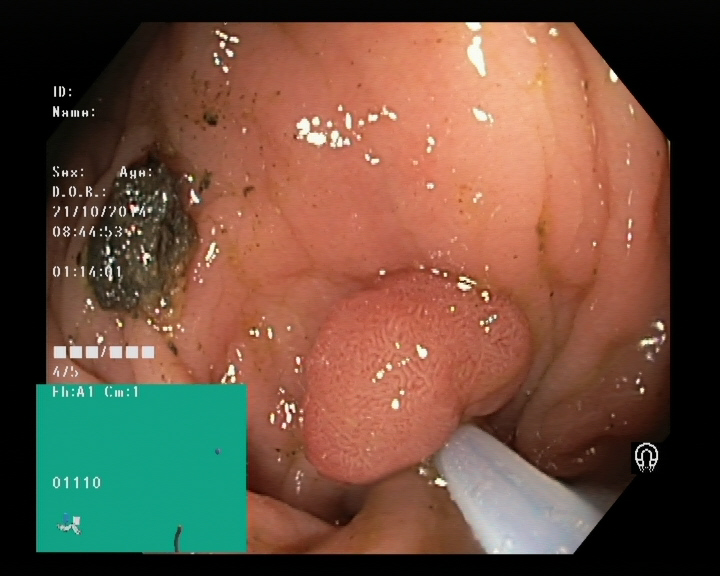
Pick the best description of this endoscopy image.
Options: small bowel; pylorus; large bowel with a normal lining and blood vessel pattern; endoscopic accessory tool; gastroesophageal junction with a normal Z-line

endoscopic accessory tool